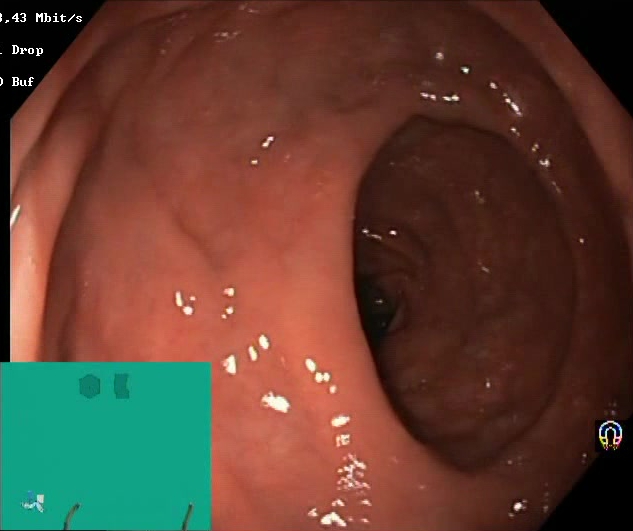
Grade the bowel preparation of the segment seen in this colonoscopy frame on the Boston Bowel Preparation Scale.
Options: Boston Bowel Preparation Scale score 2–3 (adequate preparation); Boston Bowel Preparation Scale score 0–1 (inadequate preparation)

Boston Bowel Preparation Scale score 2–3 (adequate preparation)